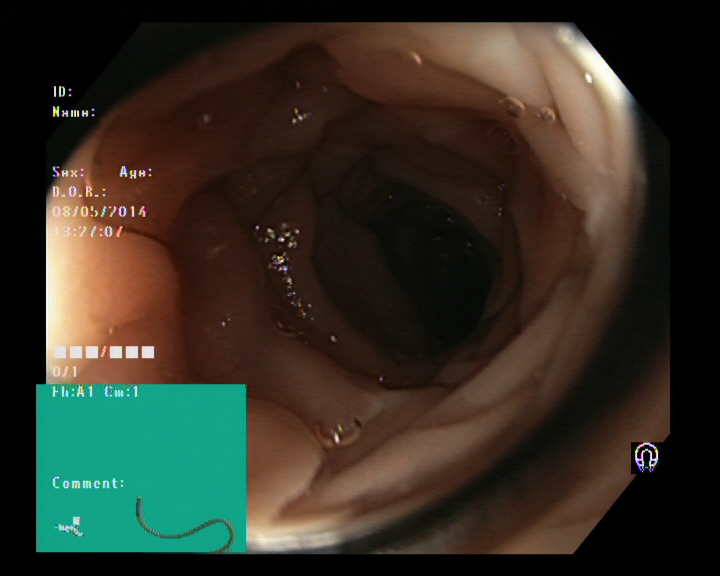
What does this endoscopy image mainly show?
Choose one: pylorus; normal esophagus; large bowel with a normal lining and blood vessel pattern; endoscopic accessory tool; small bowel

large bowel with a normal lining and blood vessel pattern